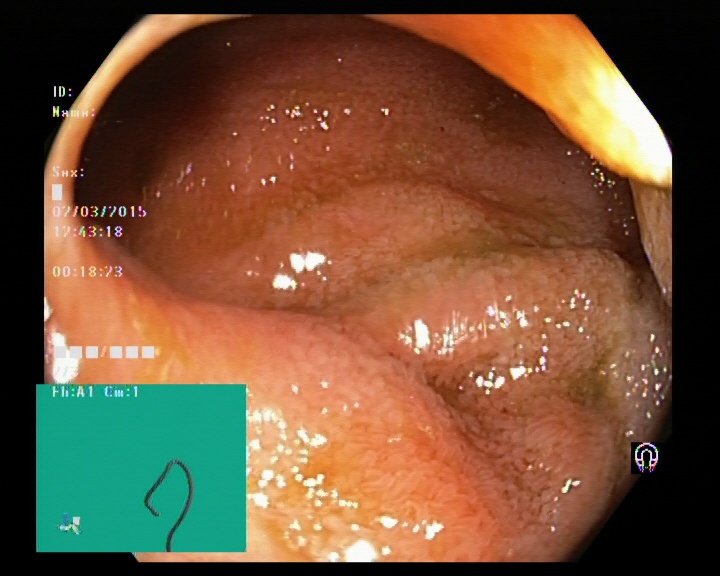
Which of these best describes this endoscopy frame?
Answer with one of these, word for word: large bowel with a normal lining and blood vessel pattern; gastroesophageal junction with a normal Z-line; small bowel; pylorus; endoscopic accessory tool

large bowel with a normal lining and blood vessel pattern